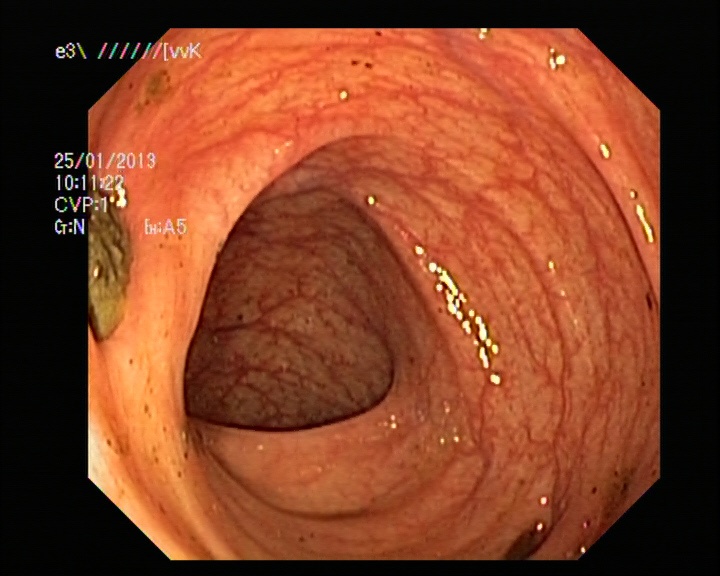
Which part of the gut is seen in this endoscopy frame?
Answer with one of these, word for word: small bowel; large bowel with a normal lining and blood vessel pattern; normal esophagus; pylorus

large bowel with a normal lining and blood vessel pattern